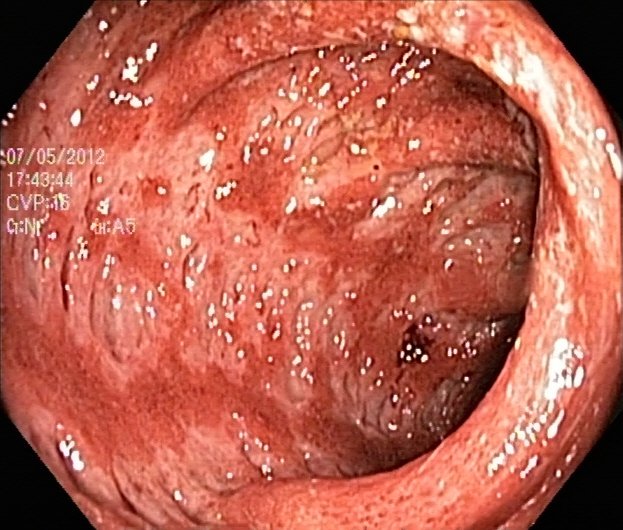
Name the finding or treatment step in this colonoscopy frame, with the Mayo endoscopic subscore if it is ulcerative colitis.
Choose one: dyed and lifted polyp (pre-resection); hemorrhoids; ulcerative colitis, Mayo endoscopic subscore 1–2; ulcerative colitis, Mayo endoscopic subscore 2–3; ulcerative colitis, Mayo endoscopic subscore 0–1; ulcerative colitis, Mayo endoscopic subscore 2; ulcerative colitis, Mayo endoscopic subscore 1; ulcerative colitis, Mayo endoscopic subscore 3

ulcerative colitis, Mayo endoscopic subscore 3